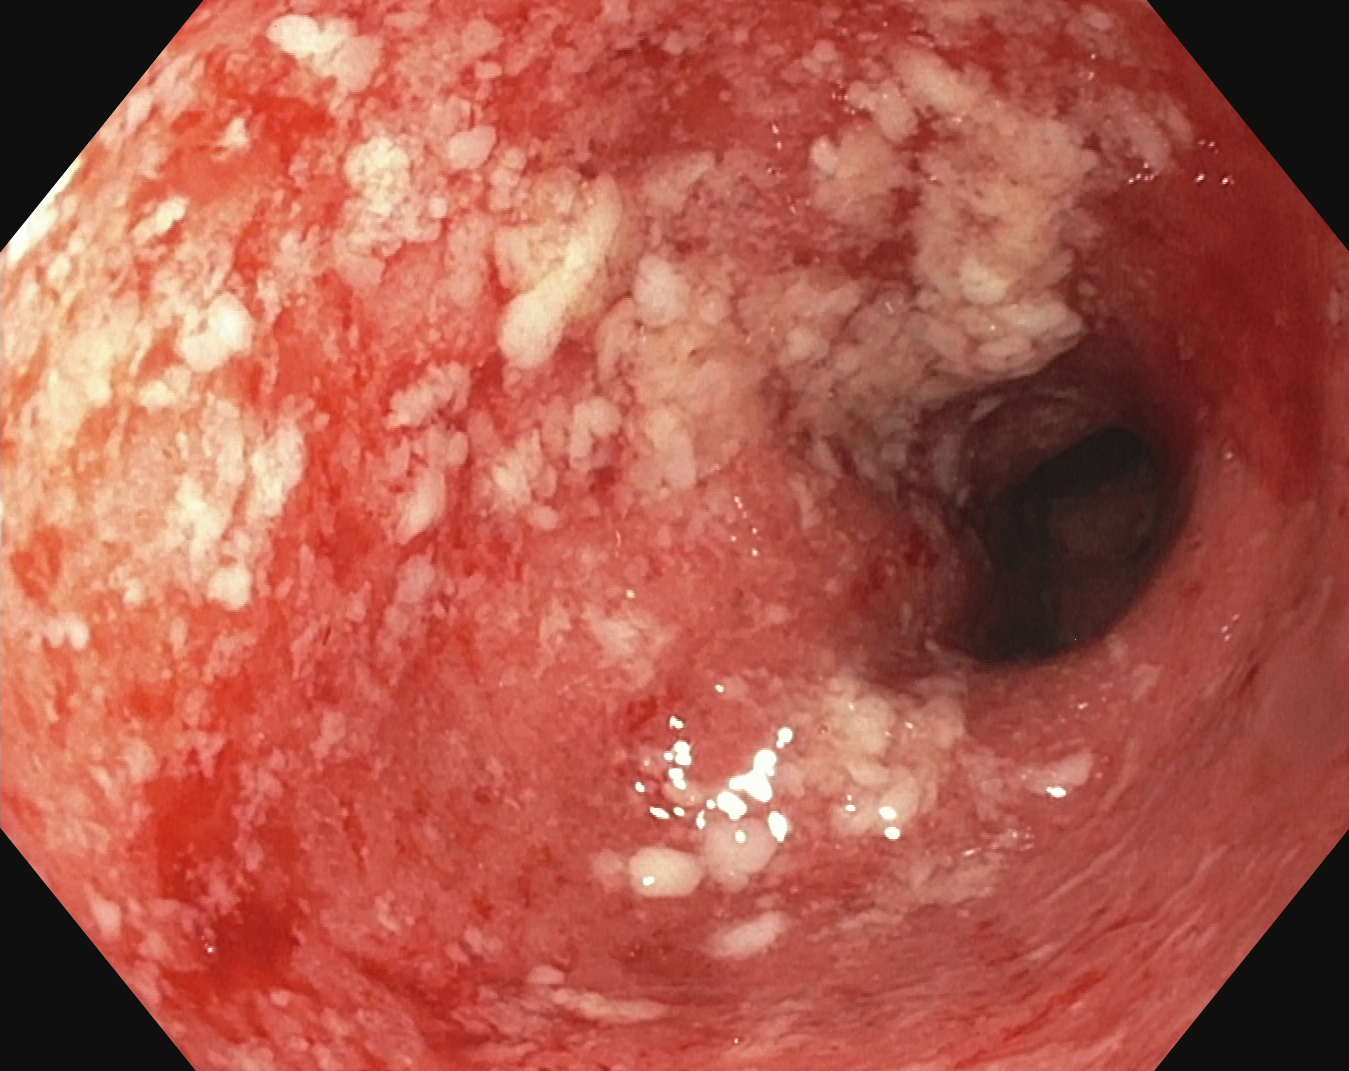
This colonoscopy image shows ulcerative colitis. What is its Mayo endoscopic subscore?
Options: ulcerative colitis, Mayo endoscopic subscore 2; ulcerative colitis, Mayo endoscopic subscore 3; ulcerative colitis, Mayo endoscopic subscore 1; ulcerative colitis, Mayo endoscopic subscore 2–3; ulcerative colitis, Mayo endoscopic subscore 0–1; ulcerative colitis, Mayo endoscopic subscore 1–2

ulcerative colitis, Mayo endoscopic subscore 2